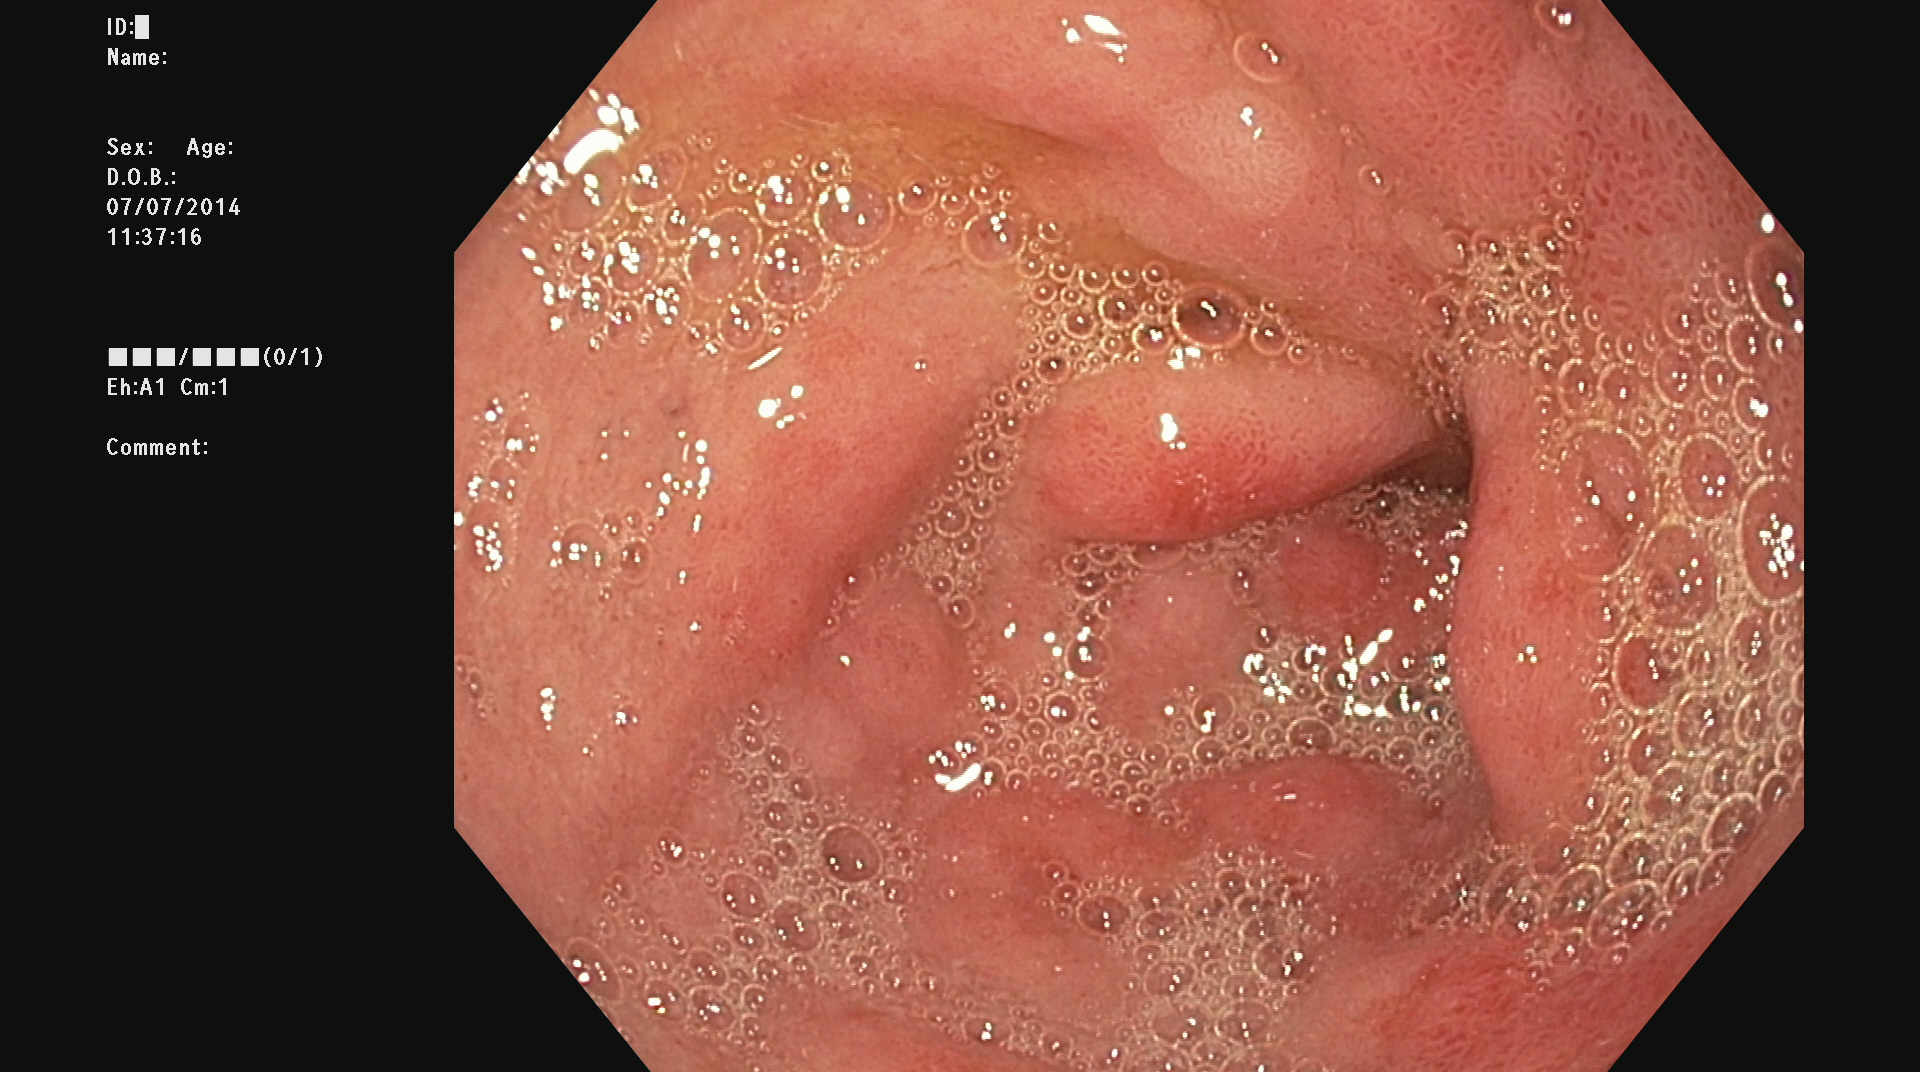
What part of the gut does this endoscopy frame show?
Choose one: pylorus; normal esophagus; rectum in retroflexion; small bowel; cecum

pylorus